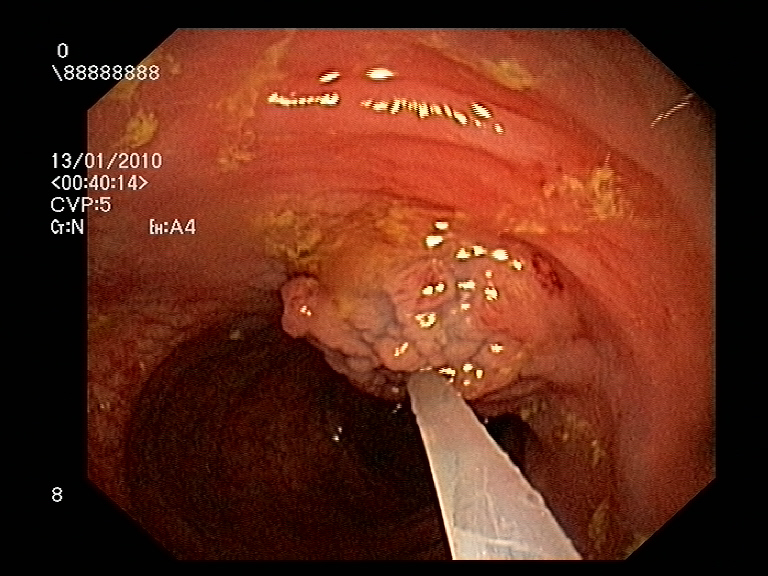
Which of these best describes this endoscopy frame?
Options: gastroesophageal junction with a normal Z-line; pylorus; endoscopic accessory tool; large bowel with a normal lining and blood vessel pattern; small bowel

endoscopic accessory tool